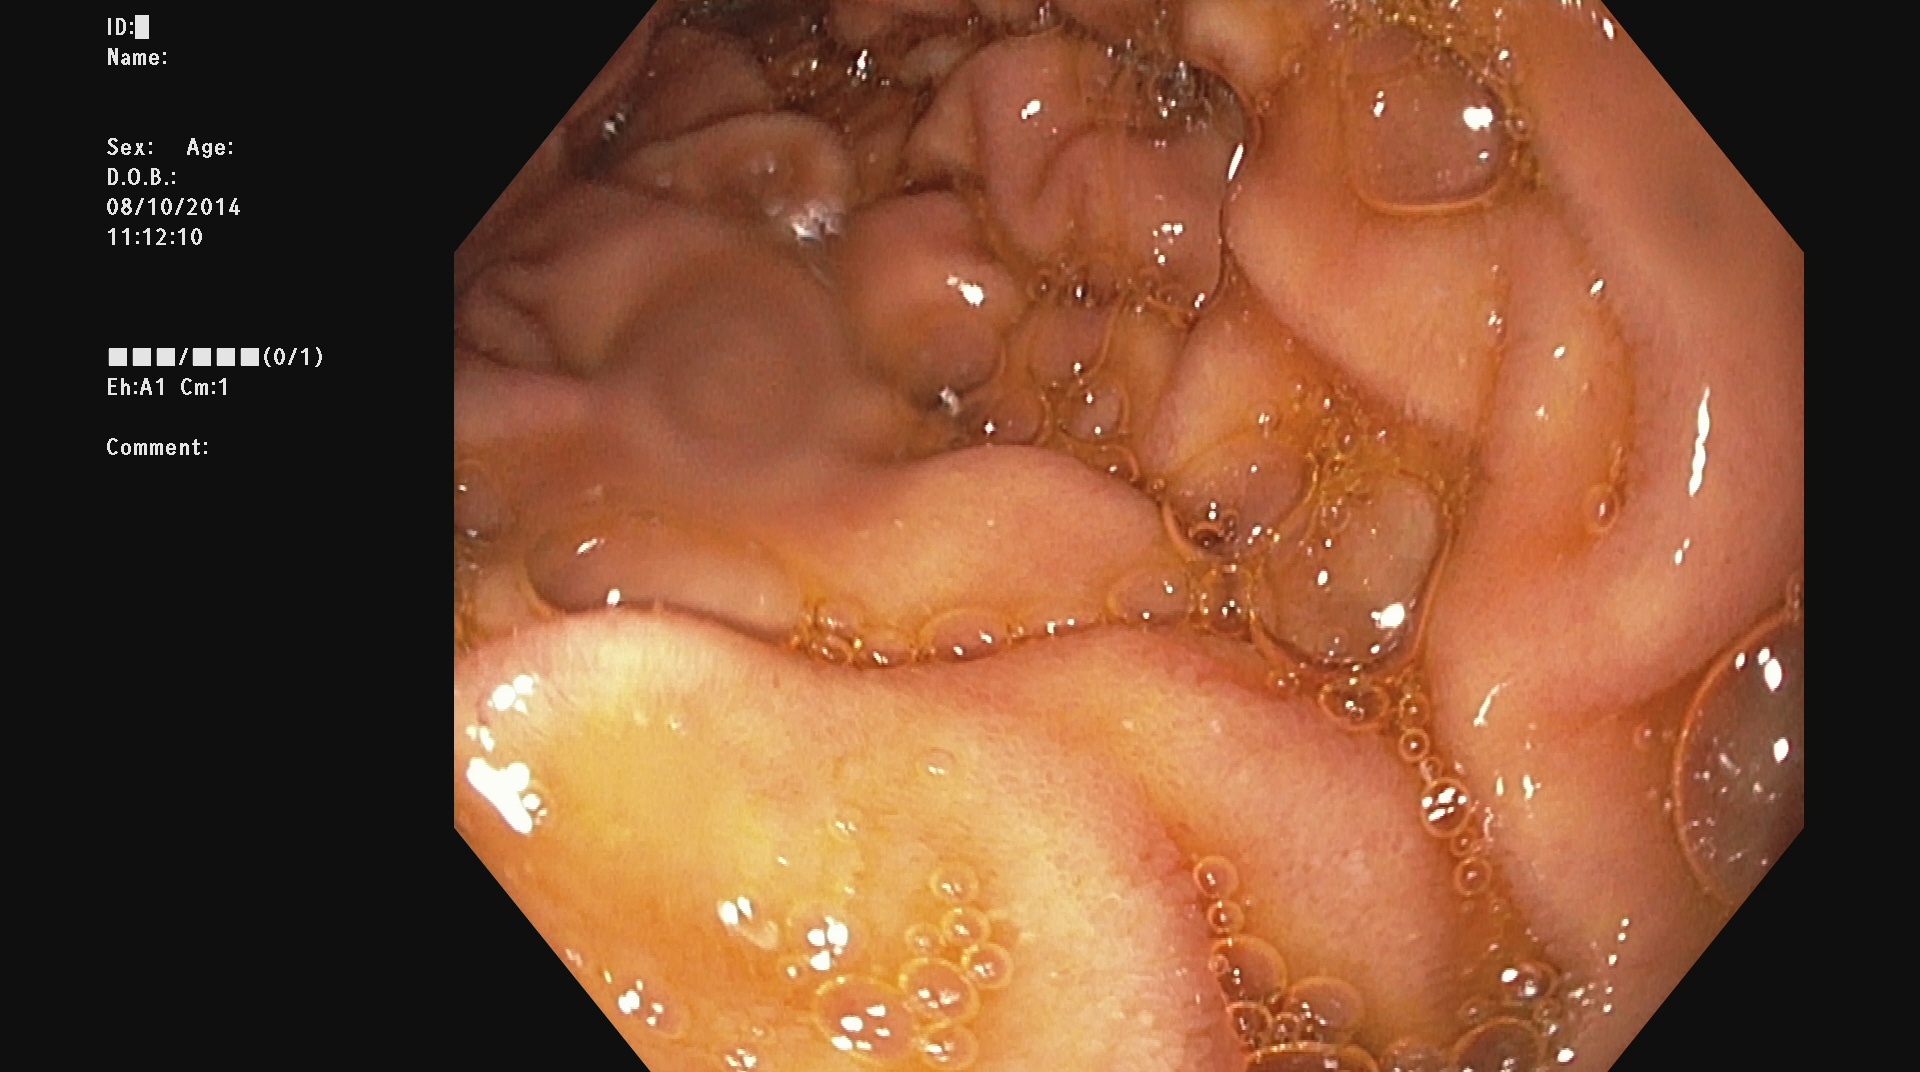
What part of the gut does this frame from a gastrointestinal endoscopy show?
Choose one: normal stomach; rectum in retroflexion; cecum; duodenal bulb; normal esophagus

normal stomach